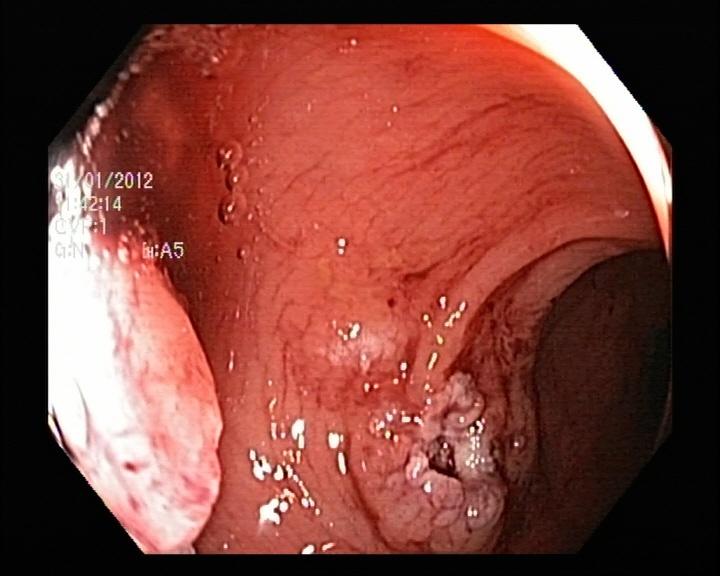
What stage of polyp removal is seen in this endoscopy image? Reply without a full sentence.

resected polyp